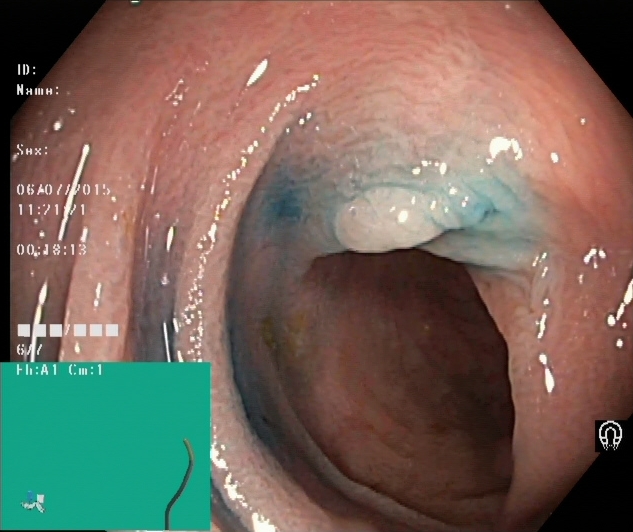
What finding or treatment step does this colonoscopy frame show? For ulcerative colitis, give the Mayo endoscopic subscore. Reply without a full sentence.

dyed and lifted polyp (pre-resection)